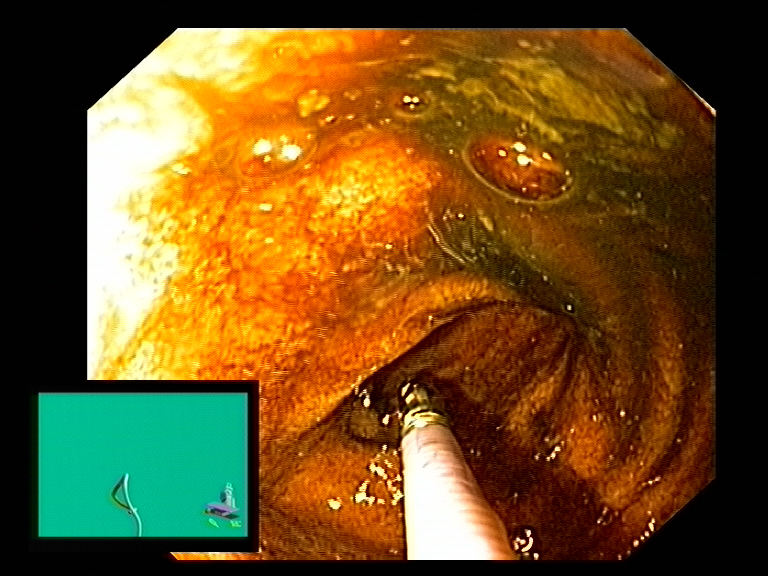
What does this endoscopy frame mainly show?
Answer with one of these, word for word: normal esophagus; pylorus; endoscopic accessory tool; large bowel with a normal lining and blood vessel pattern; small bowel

endoscopic accessory tool